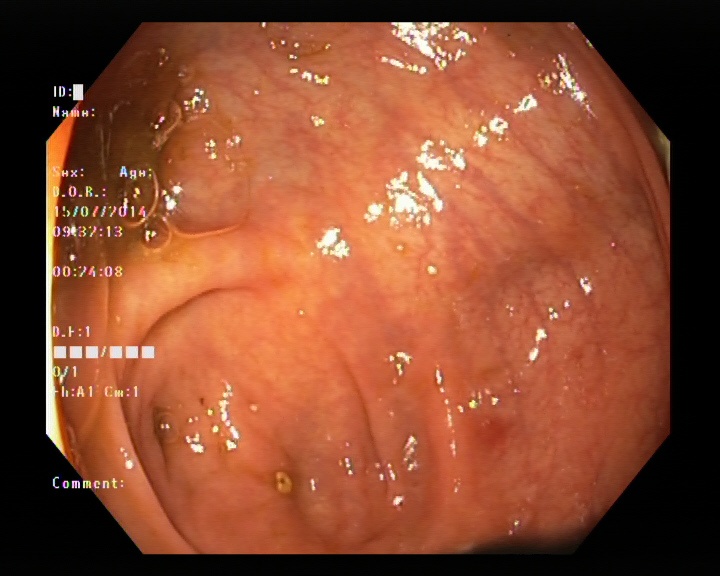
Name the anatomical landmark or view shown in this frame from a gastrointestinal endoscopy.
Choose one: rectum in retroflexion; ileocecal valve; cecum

cecum